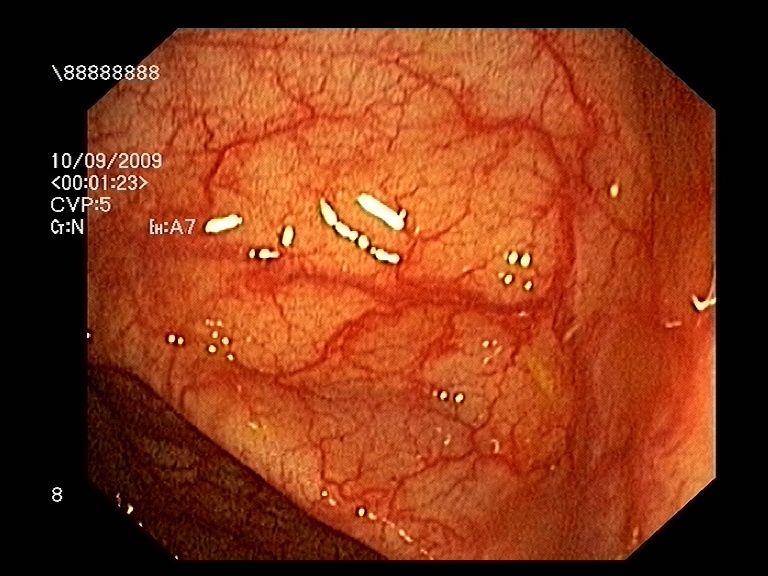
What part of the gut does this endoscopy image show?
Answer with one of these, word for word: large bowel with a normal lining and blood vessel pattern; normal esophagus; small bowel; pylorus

large bowel with a normal lining and blood vessel pattern